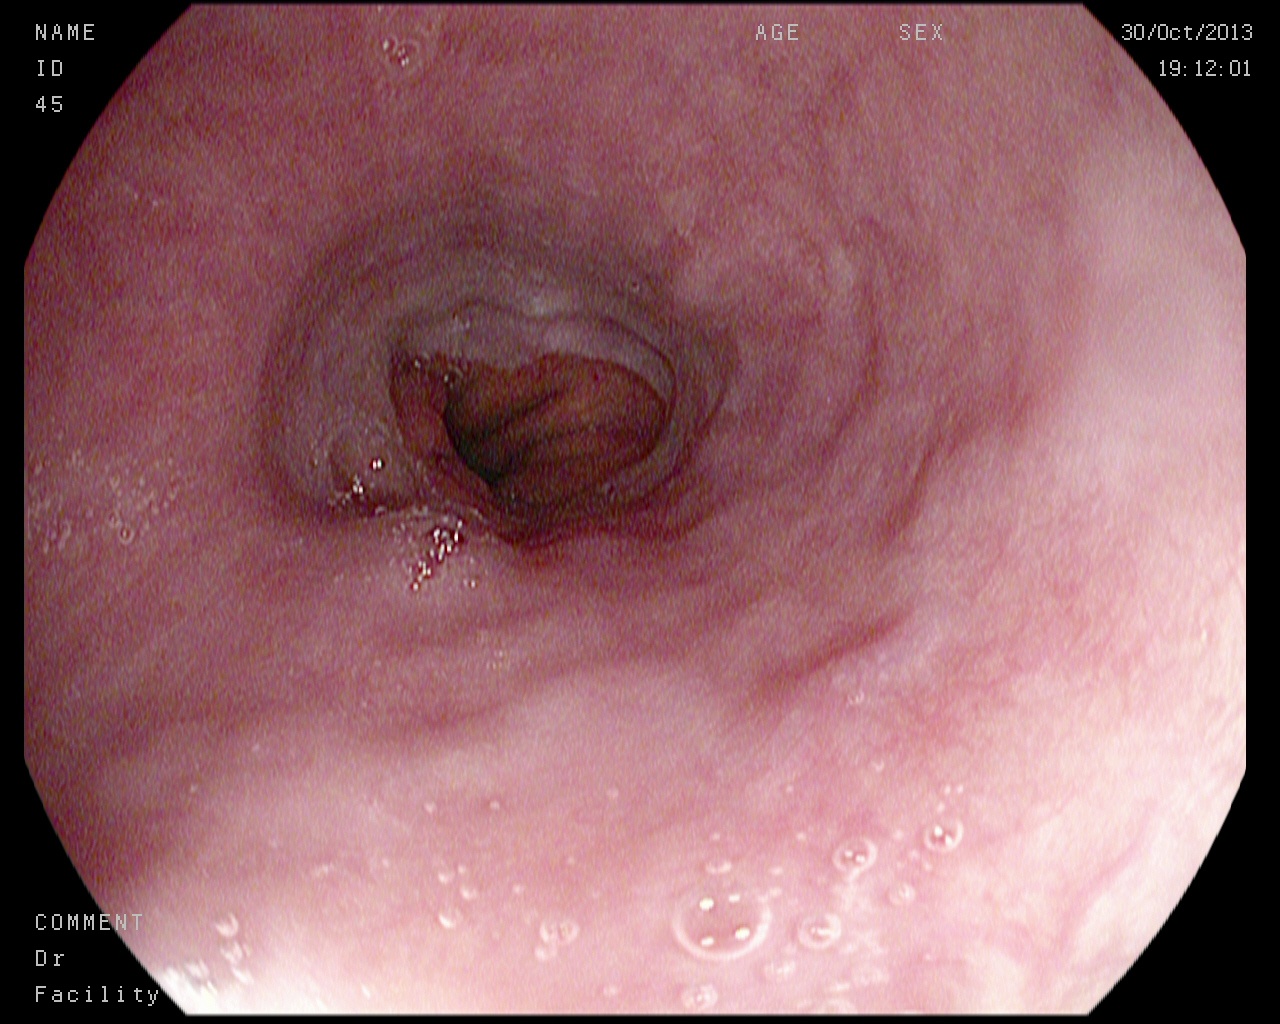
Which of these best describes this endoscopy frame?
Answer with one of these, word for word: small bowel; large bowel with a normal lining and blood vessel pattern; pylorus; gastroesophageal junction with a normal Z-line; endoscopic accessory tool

gastroesophageal junction with a normal Z-line